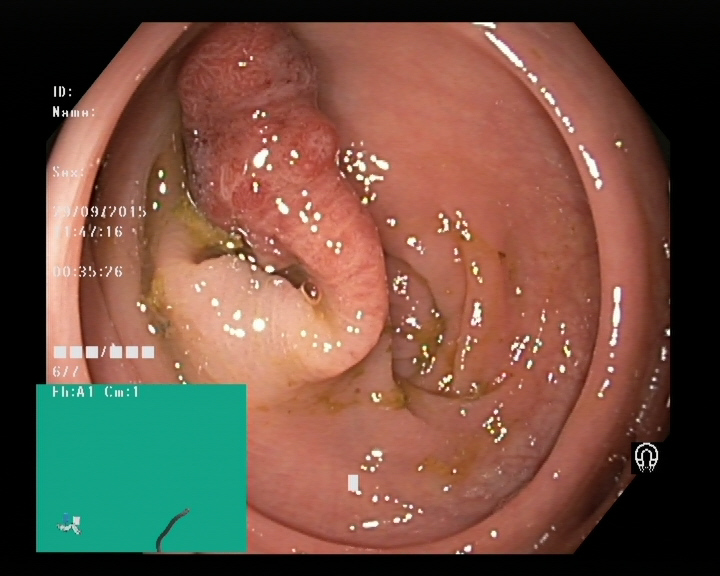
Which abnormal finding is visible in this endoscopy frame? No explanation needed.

colon polyp